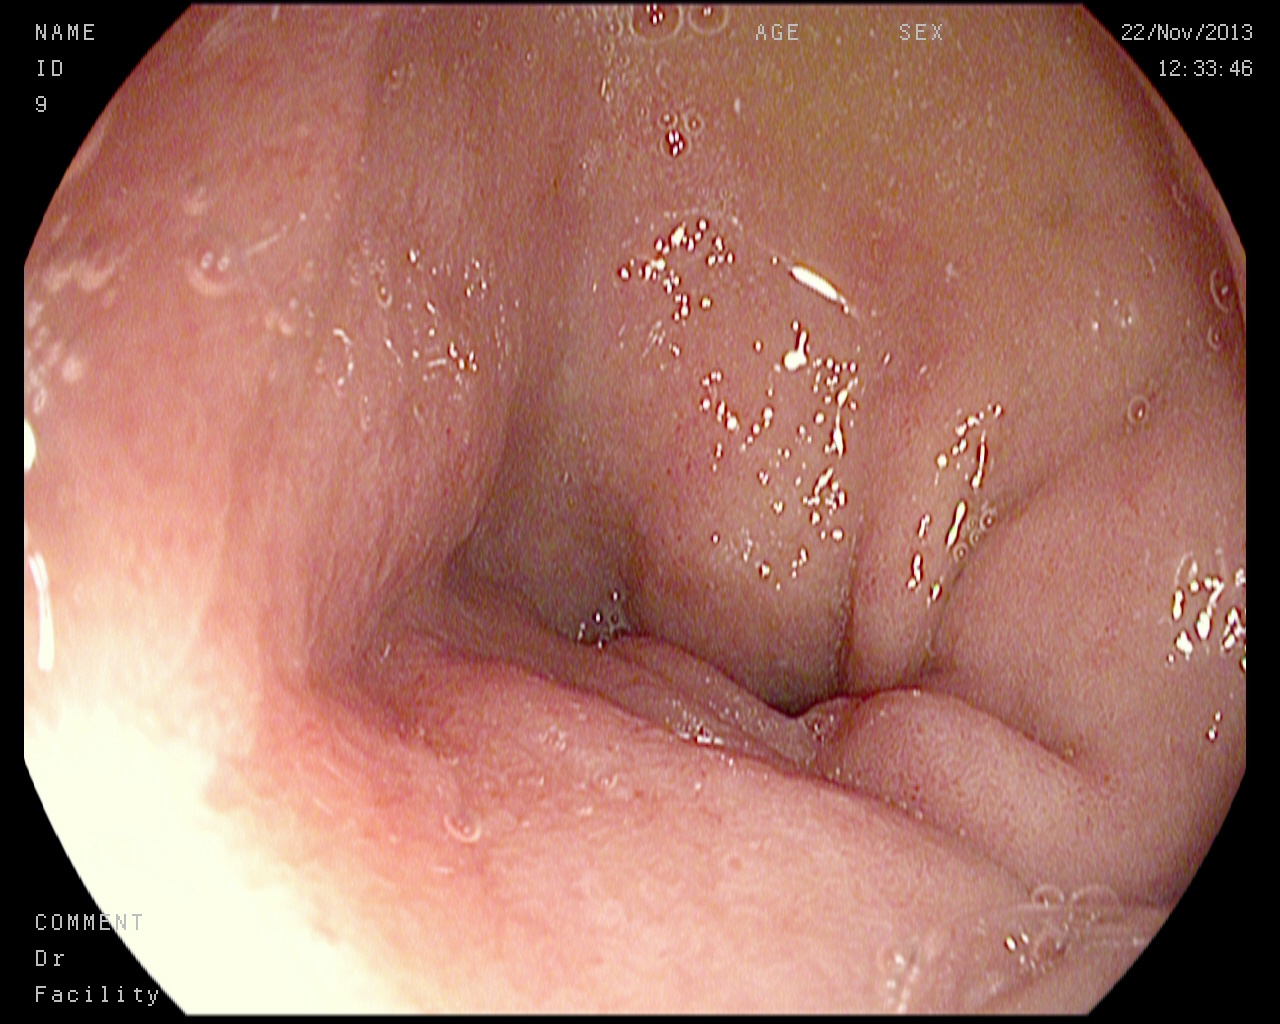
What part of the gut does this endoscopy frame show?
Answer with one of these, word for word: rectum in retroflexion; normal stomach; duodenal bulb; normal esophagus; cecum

duodenal bulb